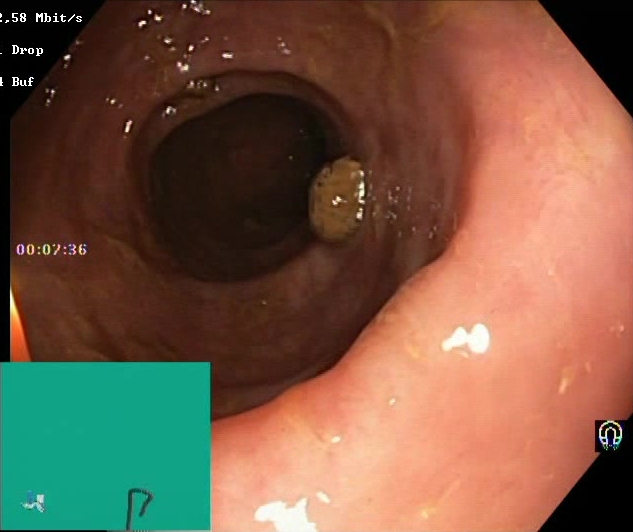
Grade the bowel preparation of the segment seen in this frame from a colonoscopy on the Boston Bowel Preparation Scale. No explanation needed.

Boston Bowel Preparation Scale score 2–3 (adequate preparation)